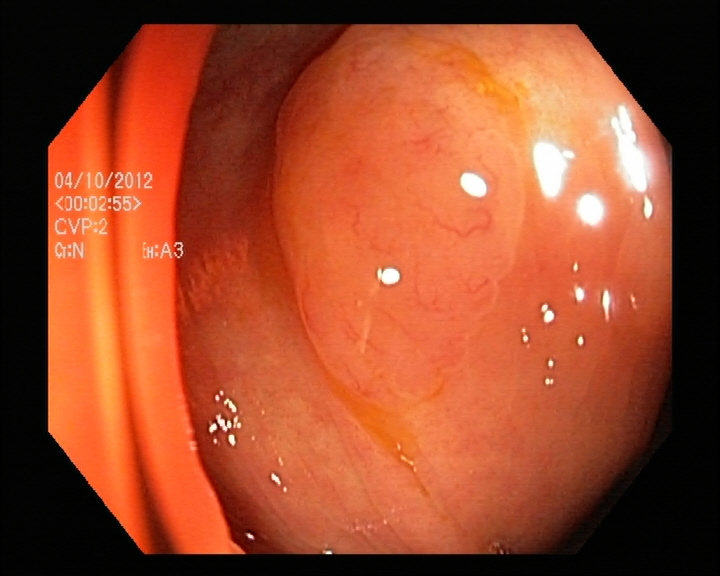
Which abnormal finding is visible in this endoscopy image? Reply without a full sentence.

colon polyp